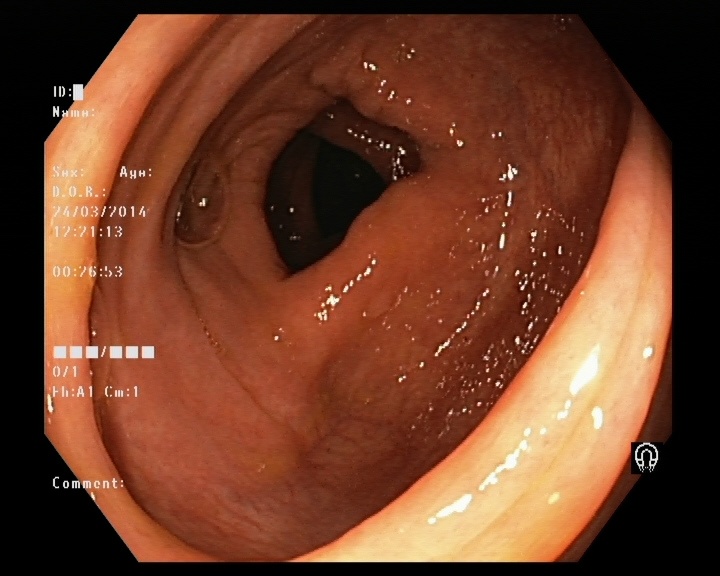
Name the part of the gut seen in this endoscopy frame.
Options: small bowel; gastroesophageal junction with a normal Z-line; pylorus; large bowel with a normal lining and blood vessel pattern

large bowel with a normal lining and blood vessel pattern